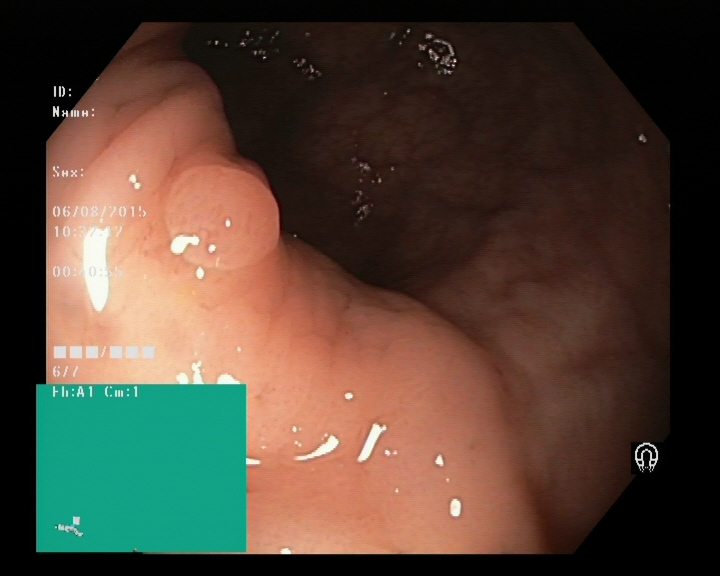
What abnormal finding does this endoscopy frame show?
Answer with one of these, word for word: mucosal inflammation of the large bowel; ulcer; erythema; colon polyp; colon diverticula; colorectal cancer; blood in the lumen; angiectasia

colon polyp